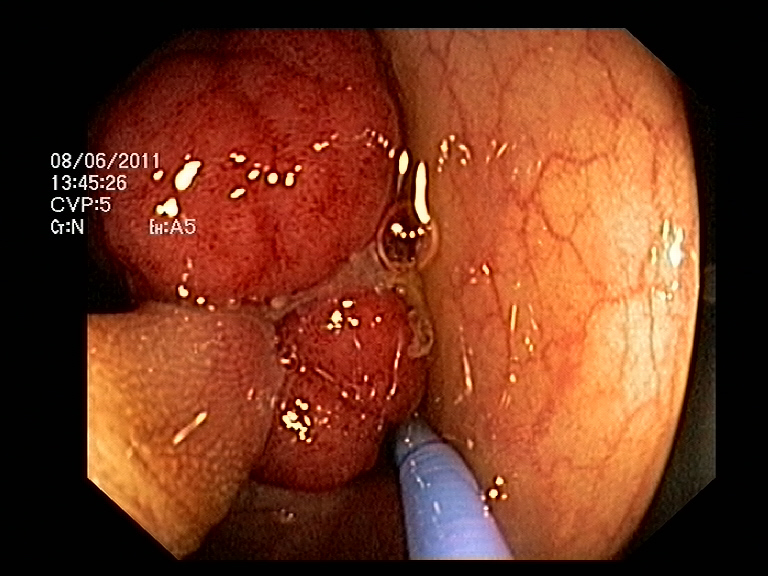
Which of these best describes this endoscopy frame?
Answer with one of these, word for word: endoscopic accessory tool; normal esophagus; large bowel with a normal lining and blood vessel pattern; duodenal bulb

endoscopic accessory tool